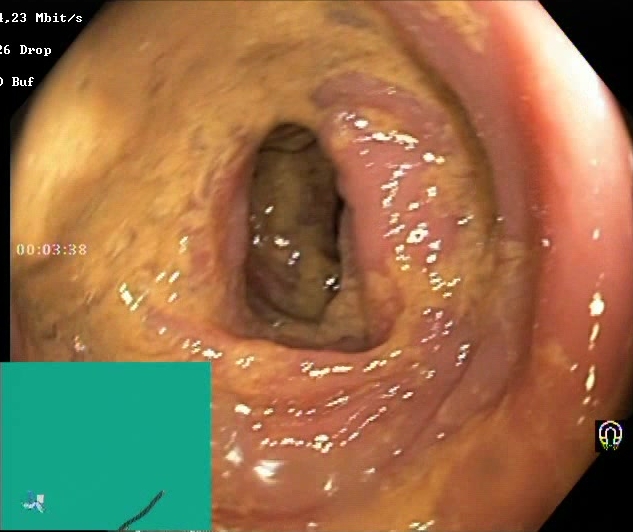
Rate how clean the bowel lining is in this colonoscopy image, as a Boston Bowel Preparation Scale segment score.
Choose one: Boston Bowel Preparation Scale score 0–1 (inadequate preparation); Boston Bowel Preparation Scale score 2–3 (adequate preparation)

Boston Bowel Preparation Scale score 0–1 (inadequate preparation)